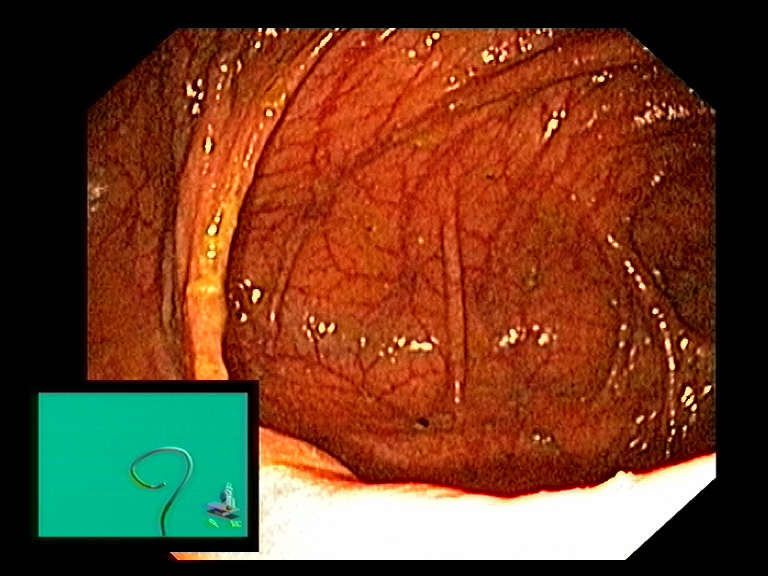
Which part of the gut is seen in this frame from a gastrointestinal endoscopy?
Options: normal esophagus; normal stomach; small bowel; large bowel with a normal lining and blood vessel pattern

large bowel with a normal lining and blood vessel pattern